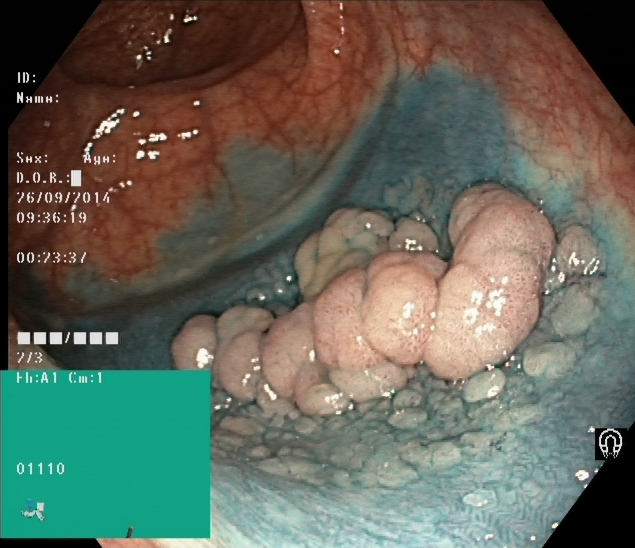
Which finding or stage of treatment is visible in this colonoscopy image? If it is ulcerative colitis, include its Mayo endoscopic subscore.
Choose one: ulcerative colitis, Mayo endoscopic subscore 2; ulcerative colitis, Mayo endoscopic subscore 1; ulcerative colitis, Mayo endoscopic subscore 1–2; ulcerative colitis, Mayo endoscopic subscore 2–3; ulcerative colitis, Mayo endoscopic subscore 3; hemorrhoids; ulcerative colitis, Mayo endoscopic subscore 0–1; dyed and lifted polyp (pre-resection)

dyed and lifted polyp (pre-resection)